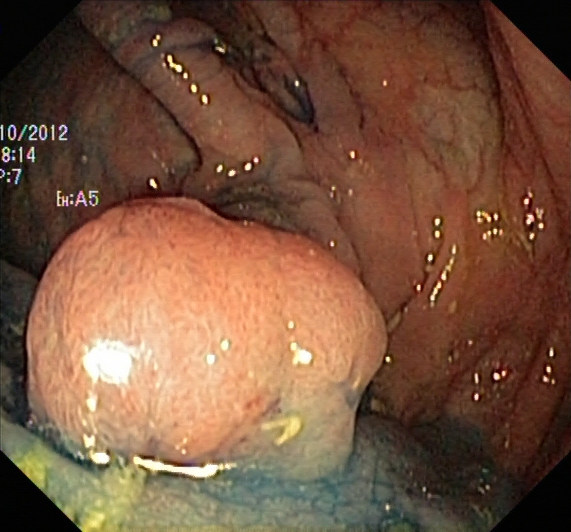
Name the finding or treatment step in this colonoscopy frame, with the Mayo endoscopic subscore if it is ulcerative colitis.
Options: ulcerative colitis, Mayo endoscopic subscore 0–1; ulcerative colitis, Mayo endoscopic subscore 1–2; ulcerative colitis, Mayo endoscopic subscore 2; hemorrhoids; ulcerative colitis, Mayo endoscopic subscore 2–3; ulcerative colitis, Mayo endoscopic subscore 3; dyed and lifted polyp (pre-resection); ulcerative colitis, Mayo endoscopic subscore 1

dyed and lifted polyp (pre-resection)